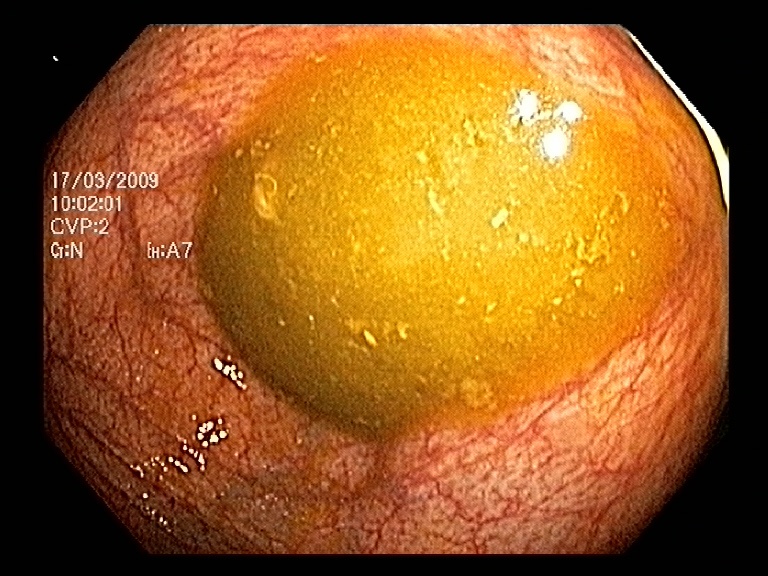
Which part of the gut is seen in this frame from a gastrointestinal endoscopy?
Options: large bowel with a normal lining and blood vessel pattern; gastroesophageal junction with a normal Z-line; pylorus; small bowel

large bowel with a normal lining and blood vessel pattern